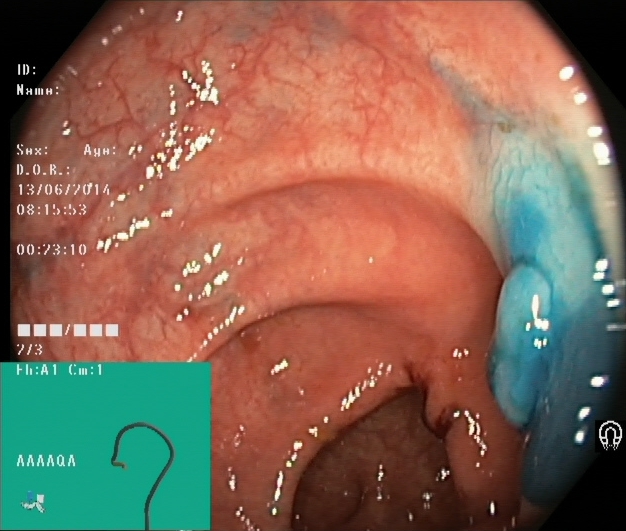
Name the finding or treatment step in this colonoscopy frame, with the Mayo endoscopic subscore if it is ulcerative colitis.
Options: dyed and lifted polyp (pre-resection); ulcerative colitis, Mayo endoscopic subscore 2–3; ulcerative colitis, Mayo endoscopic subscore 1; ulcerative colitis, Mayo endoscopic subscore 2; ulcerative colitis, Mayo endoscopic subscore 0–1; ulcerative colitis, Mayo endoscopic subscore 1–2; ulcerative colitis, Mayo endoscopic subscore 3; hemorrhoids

dyed and lifted polyp (pre-resection)